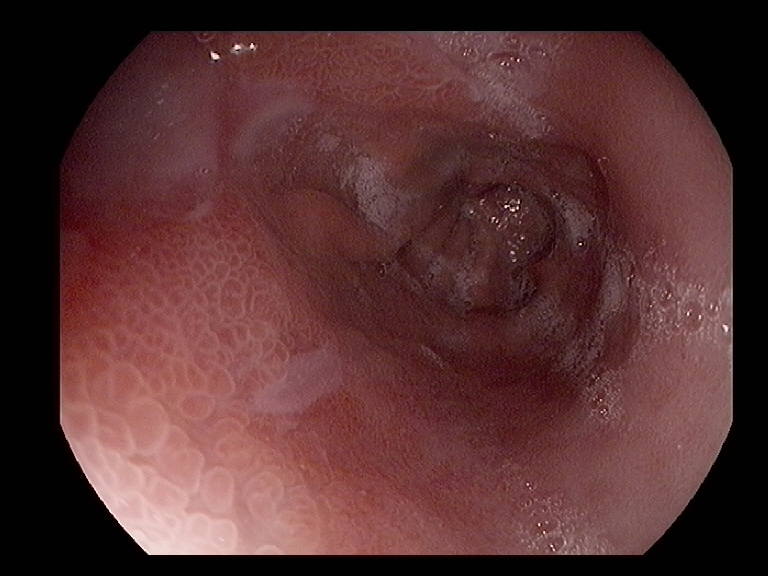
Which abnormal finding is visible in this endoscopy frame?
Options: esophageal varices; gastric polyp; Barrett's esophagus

Barrett's esophagus